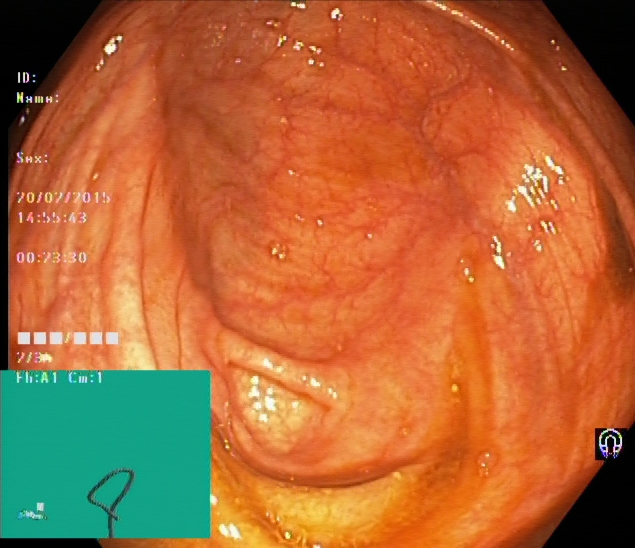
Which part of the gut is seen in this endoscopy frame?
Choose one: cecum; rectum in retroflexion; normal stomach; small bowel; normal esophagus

cecum